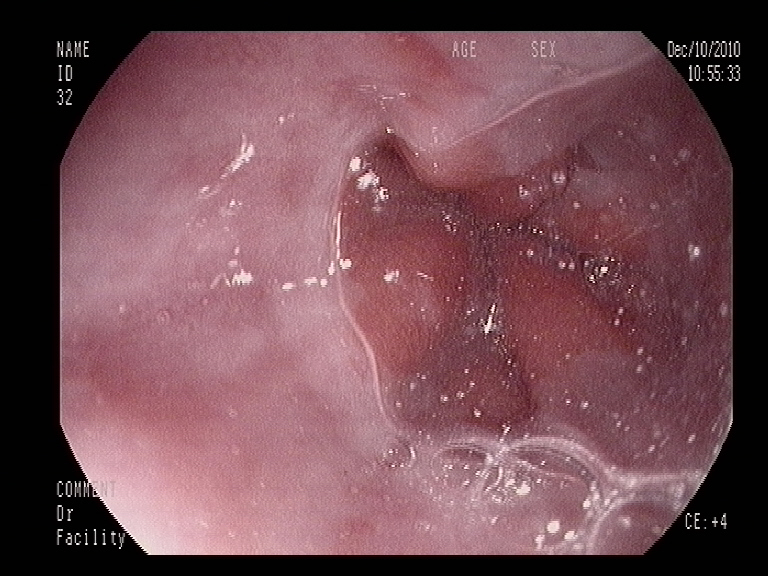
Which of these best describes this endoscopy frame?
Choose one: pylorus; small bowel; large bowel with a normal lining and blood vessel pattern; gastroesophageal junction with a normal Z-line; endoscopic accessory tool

gastroesophageal junction with a normal Z-line